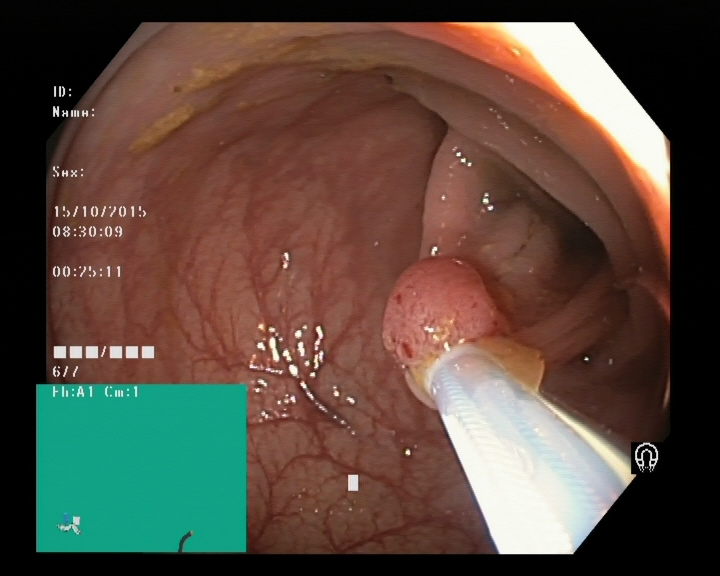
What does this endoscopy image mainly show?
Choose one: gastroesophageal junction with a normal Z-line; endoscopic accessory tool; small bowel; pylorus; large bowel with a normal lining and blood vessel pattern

endoscopic accessory tool